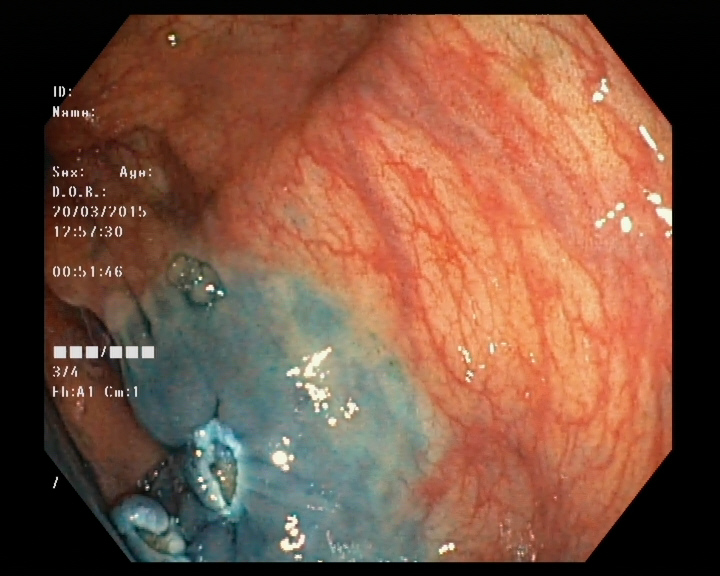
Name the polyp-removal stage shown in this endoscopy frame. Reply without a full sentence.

dyed resection margin (post-polypectomy)